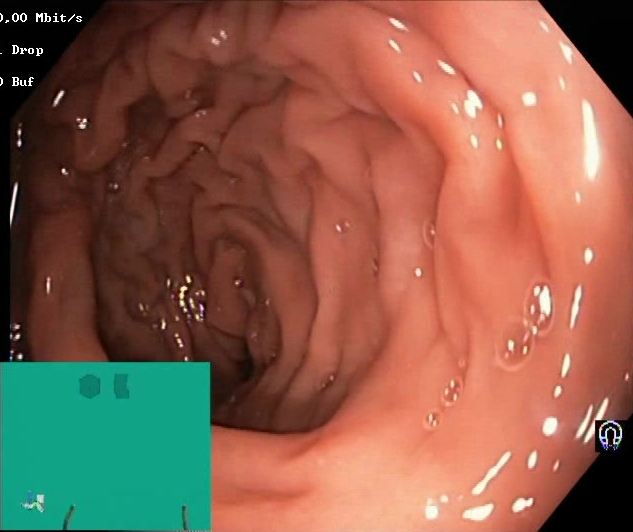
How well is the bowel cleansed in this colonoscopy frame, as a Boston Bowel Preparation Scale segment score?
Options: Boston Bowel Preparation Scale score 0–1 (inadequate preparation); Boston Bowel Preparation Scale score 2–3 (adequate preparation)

Boston Bowel Preparation Scale score 2–3 (adequate preparation)